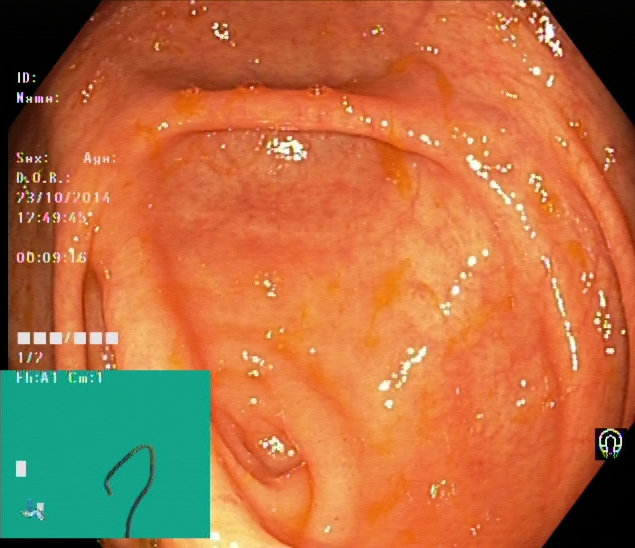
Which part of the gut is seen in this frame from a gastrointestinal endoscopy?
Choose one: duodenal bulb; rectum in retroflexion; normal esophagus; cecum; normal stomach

cecum